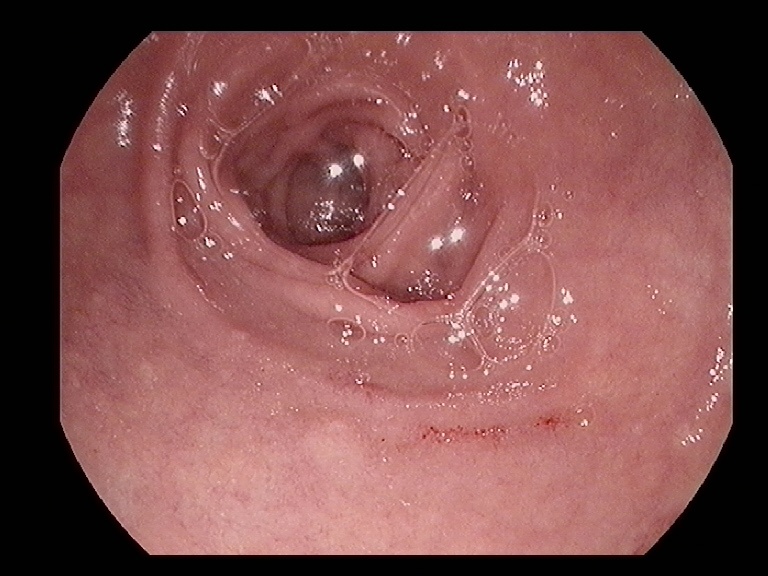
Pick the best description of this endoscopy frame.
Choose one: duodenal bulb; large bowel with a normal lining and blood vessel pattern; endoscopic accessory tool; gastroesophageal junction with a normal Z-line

duodenal bulb